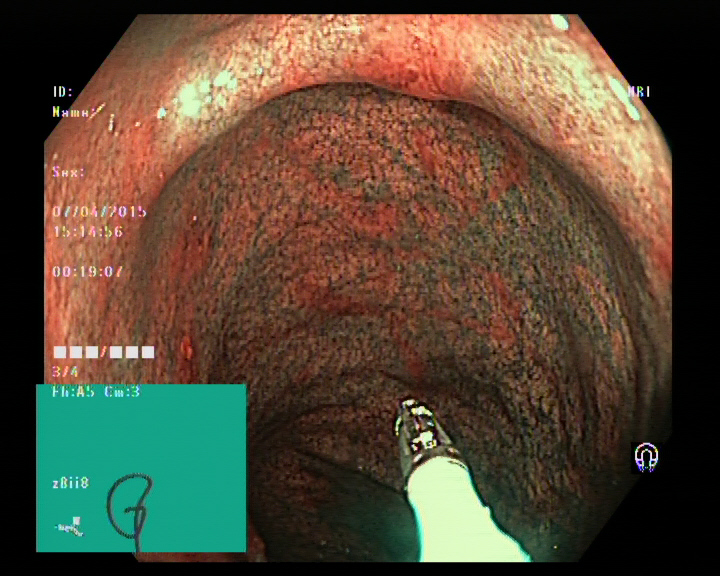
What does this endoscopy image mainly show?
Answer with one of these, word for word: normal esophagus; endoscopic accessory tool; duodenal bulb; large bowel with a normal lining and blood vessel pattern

endoscopic accessory tool